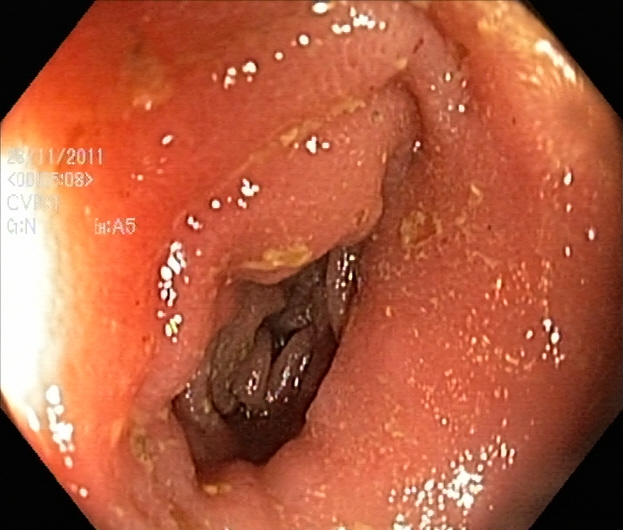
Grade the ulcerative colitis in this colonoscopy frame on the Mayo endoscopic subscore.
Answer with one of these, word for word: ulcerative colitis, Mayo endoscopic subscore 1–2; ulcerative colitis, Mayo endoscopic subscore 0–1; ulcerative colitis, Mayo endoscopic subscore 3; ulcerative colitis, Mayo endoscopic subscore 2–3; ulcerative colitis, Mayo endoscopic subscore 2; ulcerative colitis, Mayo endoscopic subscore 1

ulcerative colitis, Mayo endoscopic subscore 1